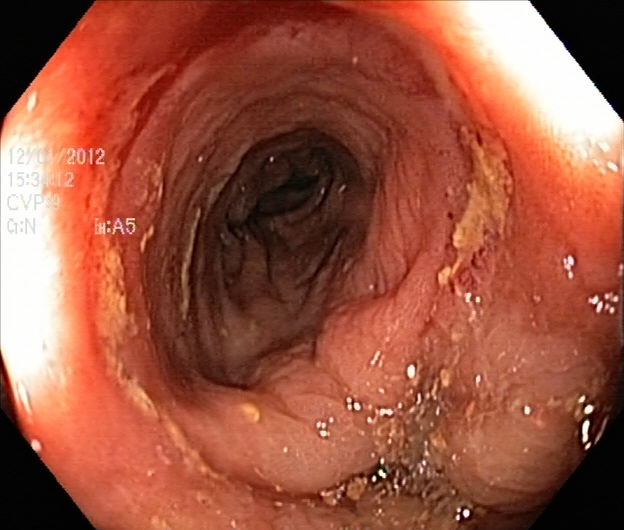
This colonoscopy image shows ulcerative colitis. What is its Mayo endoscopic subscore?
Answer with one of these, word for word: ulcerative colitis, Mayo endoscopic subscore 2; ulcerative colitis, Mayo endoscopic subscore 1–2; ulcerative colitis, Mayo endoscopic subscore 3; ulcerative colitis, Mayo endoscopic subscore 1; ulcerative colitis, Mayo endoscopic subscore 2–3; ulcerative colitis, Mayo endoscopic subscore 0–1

ulcerative colitis, Mayo endoscopic subscore 2